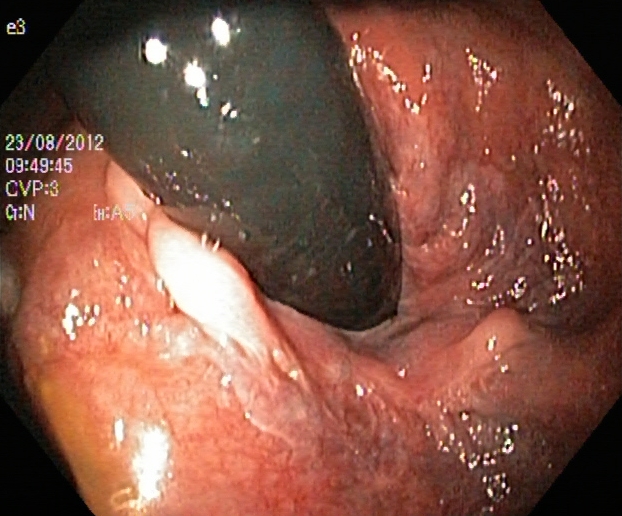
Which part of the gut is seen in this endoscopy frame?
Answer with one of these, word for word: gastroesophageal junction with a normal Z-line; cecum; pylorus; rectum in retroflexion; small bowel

rectum in retroflexion